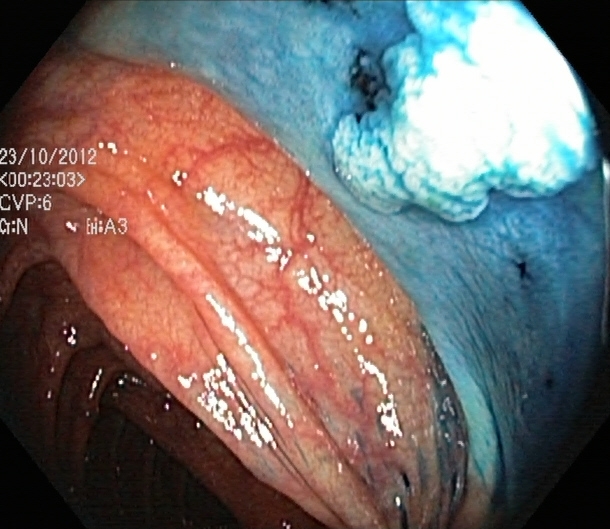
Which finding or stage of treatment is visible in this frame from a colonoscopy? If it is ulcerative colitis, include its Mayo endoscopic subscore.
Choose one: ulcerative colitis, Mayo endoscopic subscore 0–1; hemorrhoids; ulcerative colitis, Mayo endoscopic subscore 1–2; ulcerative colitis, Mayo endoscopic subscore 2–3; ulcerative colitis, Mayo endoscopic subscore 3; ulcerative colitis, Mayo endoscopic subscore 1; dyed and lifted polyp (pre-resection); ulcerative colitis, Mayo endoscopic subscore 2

dyed and lifted polyp (pre-resection)